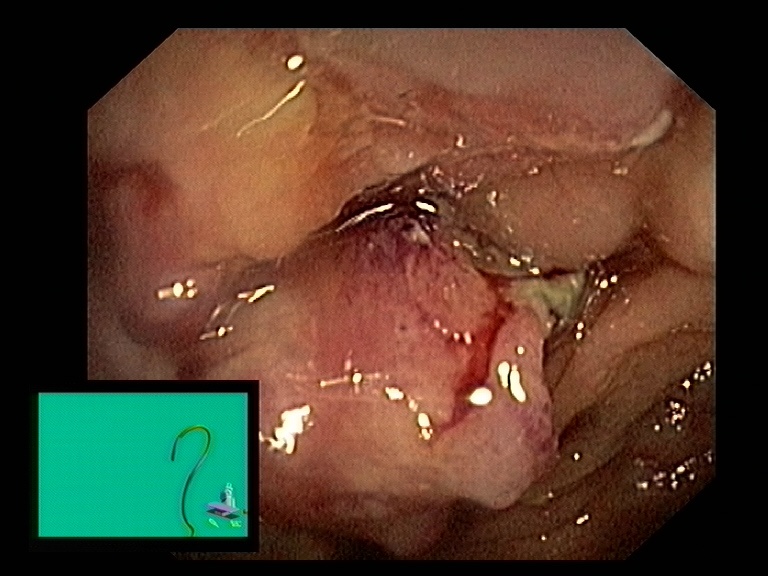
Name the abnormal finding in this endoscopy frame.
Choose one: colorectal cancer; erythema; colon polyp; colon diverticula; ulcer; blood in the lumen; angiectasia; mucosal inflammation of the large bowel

colorectal cancer